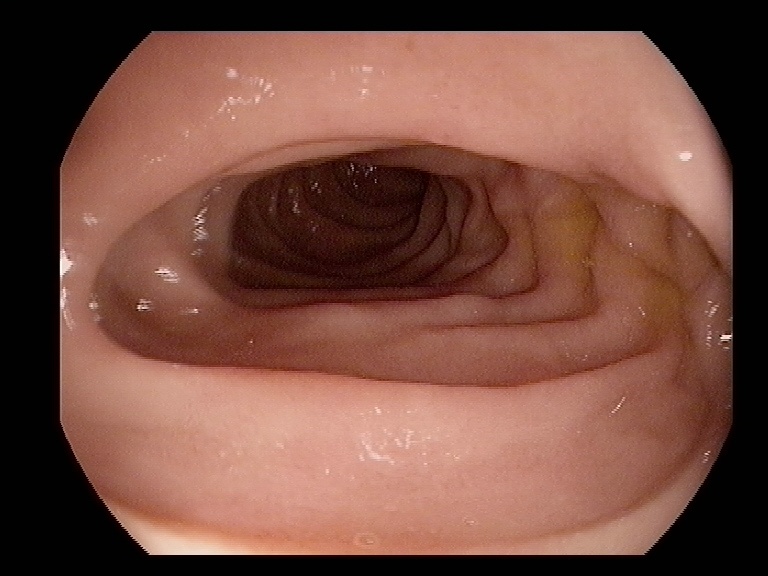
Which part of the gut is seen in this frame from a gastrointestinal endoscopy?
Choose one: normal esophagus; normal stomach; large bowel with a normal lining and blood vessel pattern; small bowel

small bowel